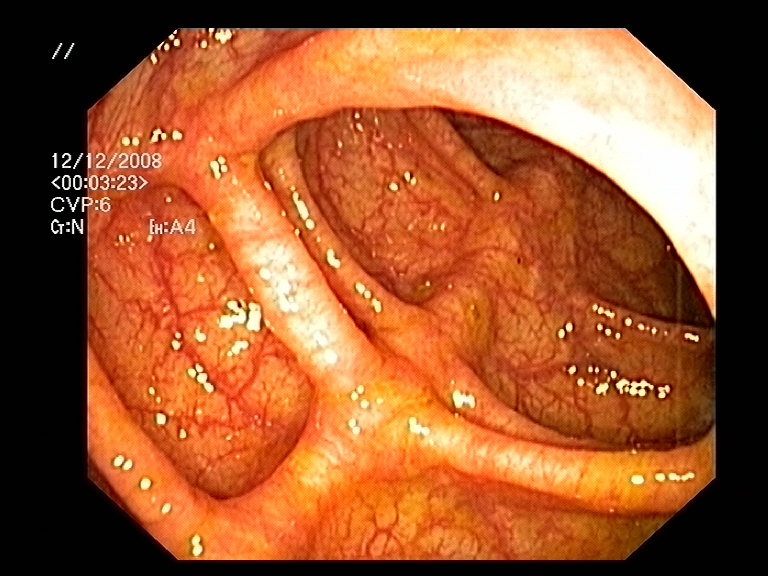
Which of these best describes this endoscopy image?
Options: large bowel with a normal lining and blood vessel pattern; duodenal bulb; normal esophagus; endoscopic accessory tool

large bowel with a normal lining and blood vessel pattern